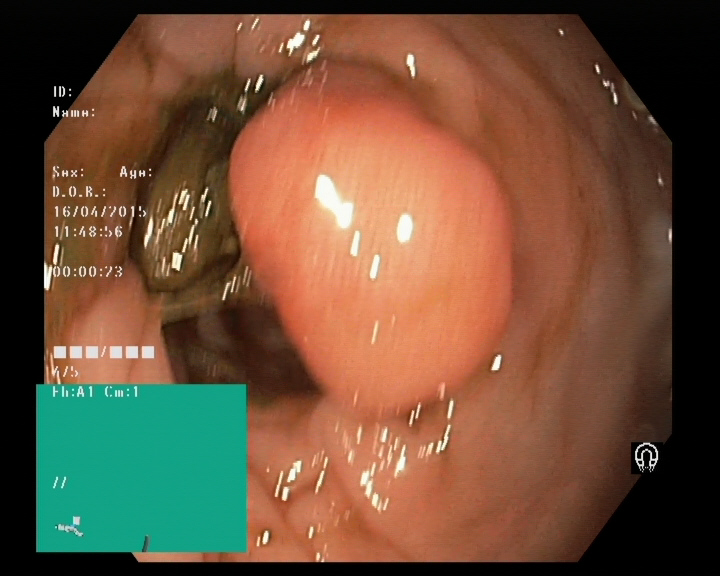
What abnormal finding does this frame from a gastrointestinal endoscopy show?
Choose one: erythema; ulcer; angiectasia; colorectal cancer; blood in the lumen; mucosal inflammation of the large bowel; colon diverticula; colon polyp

colon polyp